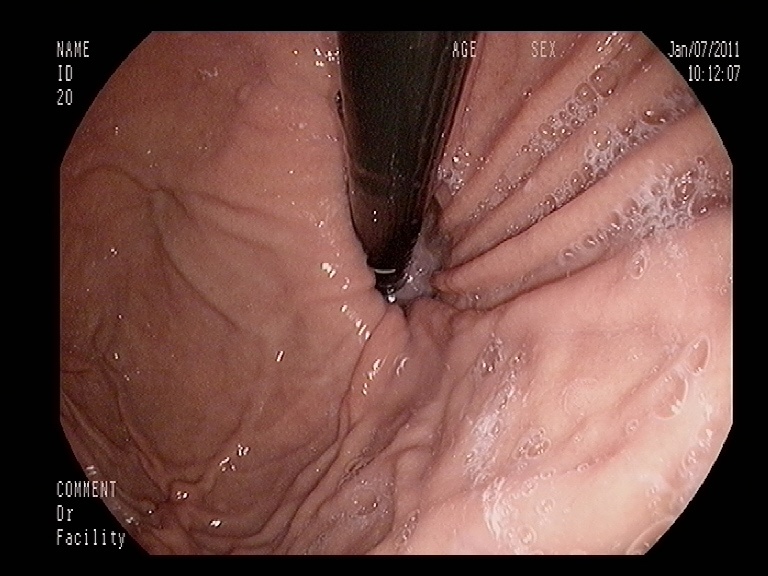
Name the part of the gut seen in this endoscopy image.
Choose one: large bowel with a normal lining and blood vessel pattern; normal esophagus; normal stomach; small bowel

normal stomach